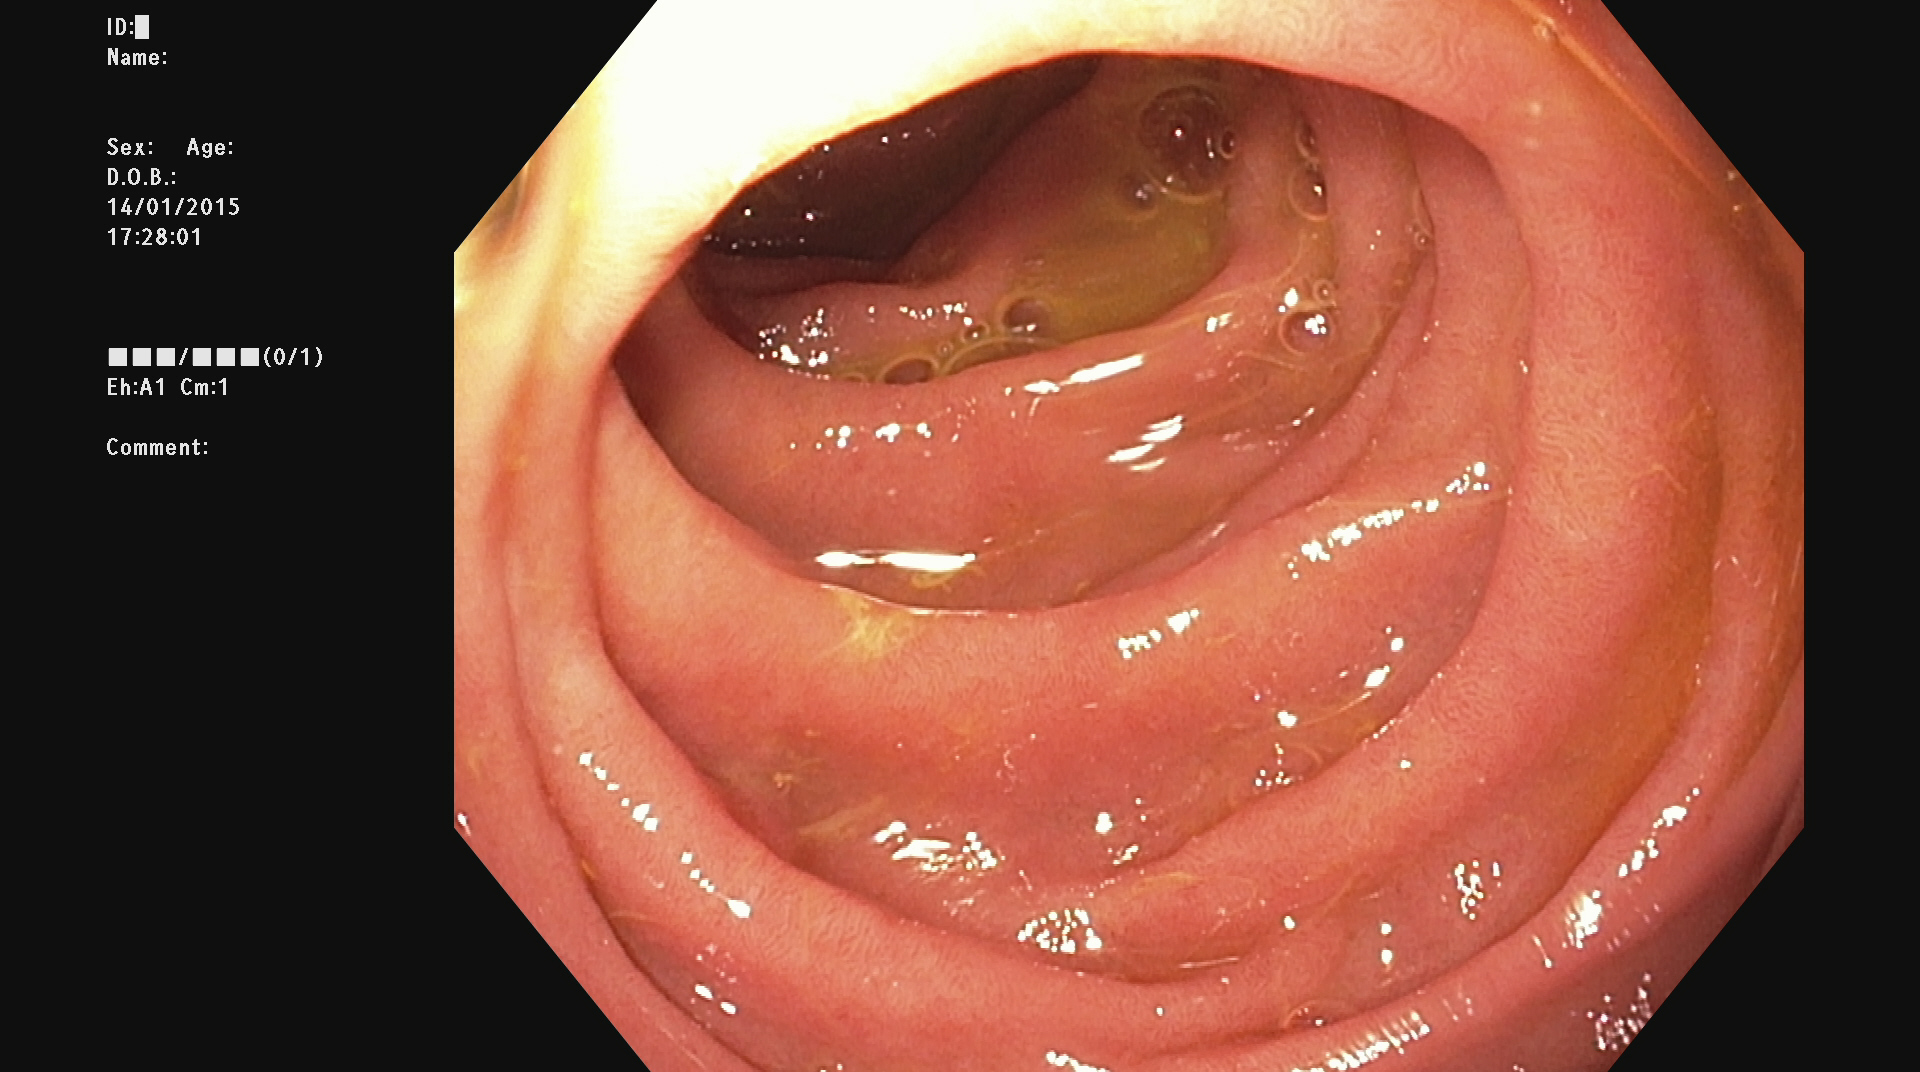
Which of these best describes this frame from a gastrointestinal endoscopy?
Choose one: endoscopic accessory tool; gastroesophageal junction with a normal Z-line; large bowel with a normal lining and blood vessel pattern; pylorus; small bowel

small bowel